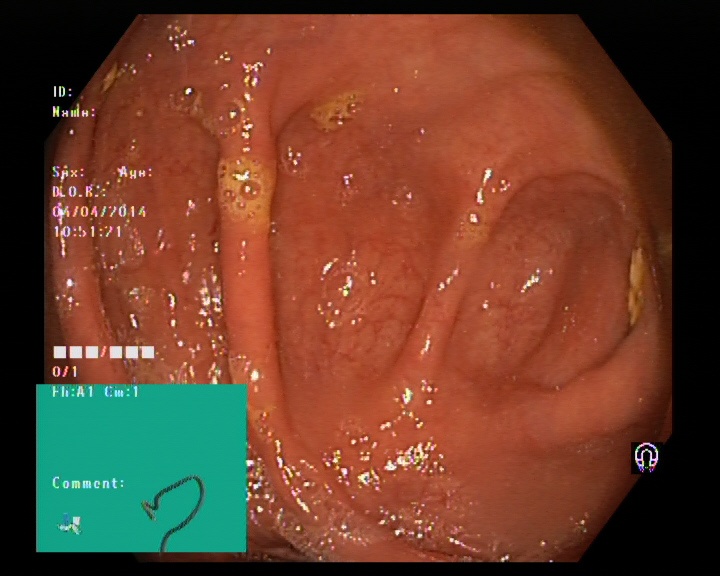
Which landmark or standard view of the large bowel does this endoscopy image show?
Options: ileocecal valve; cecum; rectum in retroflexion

cecum